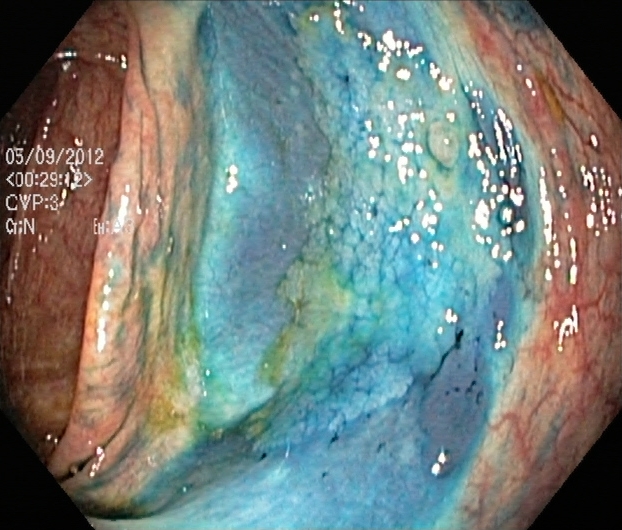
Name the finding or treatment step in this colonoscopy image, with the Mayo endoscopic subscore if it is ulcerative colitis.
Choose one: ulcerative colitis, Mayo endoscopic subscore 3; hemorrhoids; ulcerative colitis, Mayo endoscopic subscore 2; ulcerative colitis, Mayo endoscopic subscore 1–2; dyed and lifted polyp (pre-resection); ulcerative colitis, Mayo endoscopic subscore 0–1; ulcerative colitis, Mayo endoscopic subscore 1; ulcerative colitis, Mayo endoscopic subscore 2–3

dyed and lifted polyp (pre-resection)